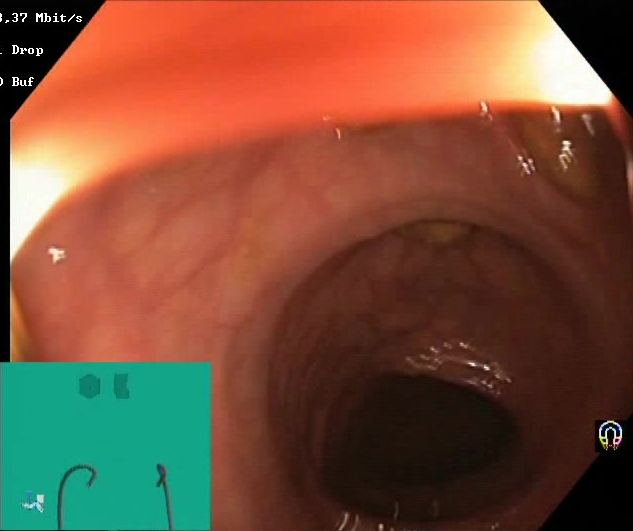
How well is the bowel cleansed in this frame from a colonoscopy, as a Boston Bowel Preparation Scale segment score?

Boston Bowel Preparation Scale score 2–3 (adequate preparation)